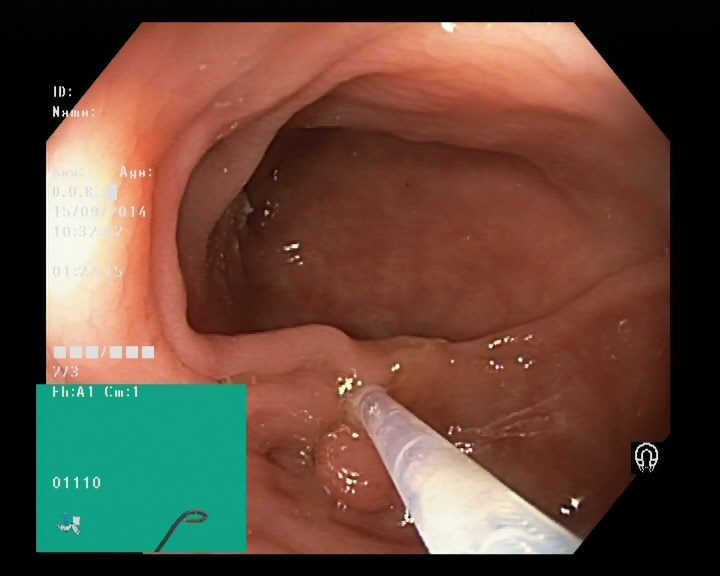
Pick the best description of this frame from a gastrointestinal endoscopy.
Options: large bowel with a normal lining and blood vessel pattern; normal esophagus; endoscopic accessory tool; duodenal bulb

endoscopic accessory tool